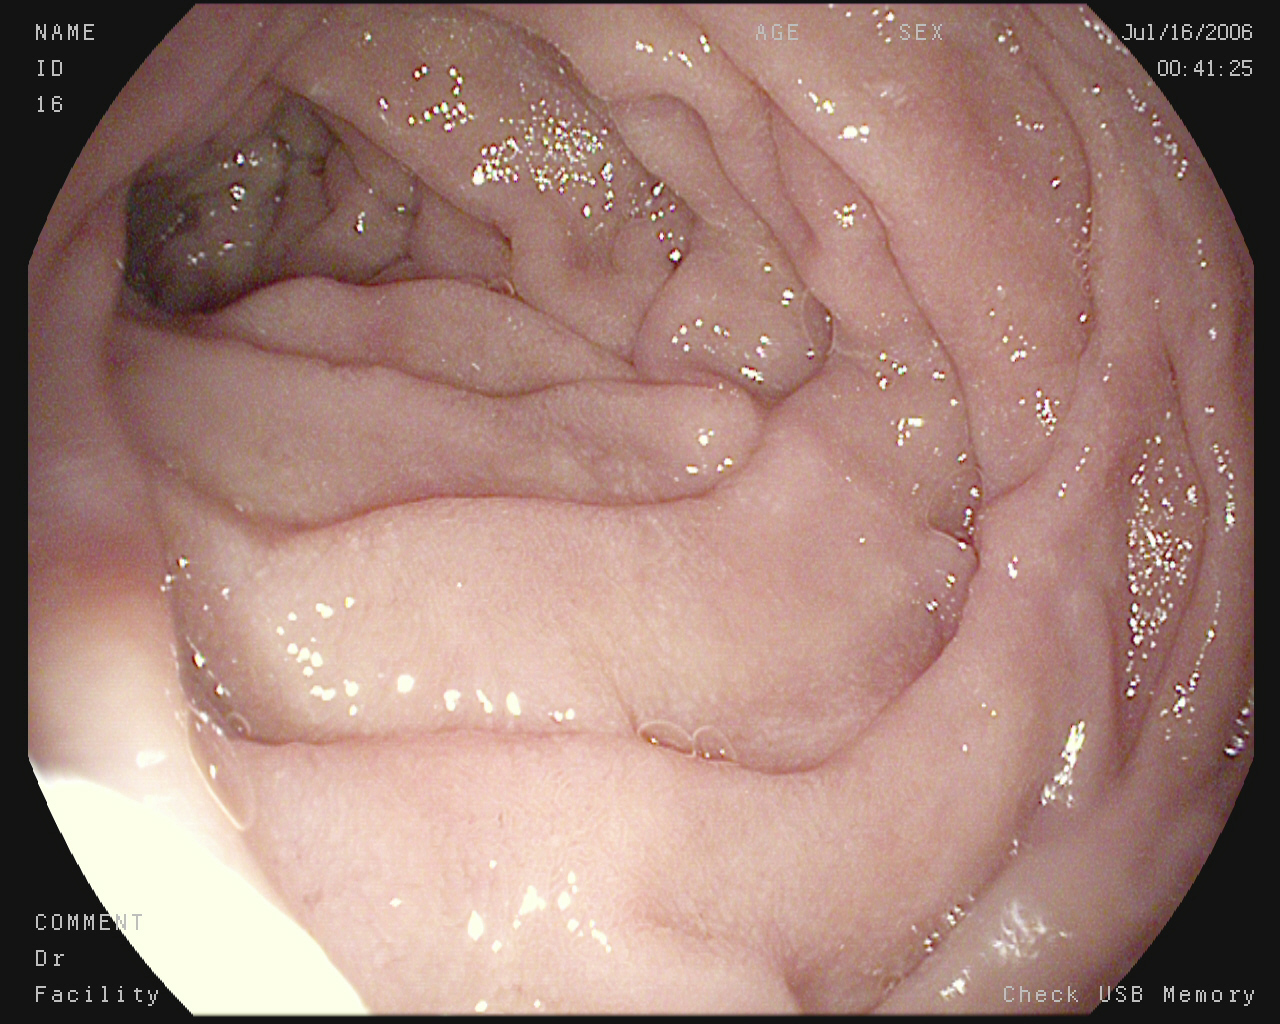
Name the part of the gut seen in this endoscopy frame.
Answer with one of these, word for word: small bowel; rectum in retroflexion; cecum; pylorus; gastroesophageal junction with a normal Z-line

small bowel